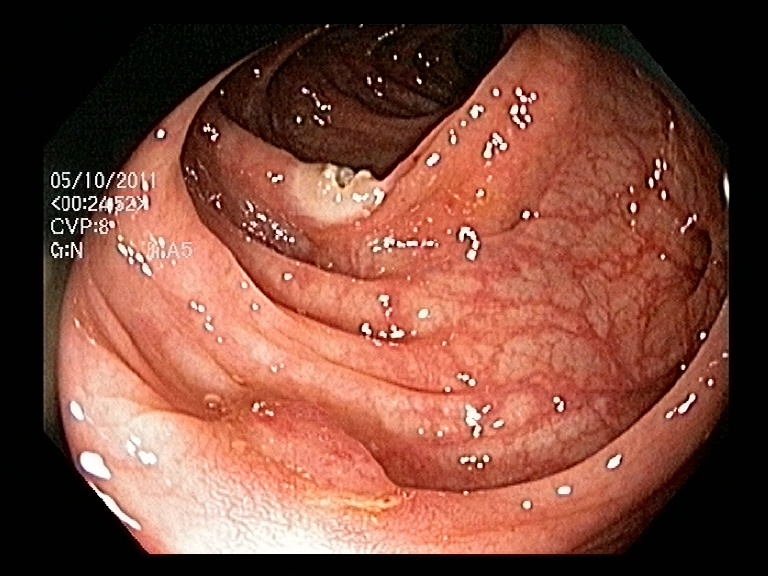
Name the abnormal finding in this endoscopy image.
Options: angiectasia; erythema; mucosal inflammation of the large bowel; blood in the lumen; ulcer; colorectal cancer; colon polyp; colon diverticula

colon polyp